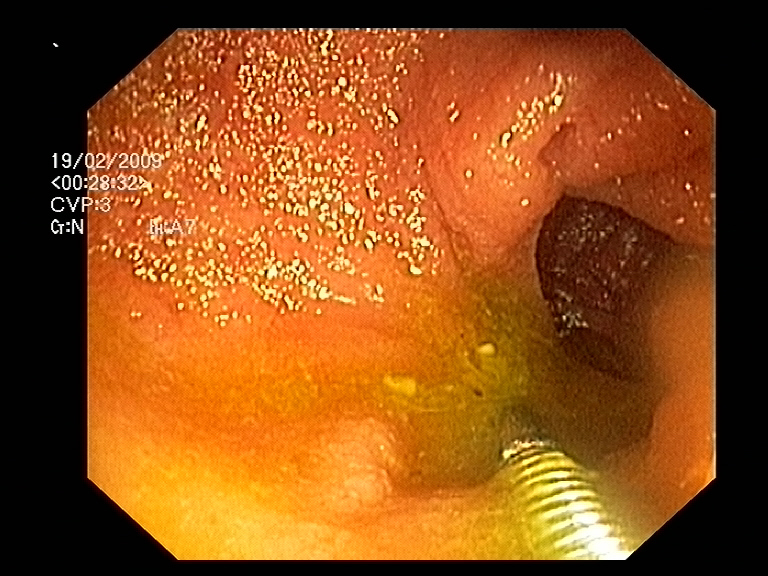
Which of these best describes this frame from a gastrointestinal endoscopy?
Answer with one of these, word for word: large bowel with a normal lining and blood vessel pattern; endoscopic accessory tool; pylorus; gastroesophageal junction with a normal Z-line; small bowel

endoscopic accessory tool